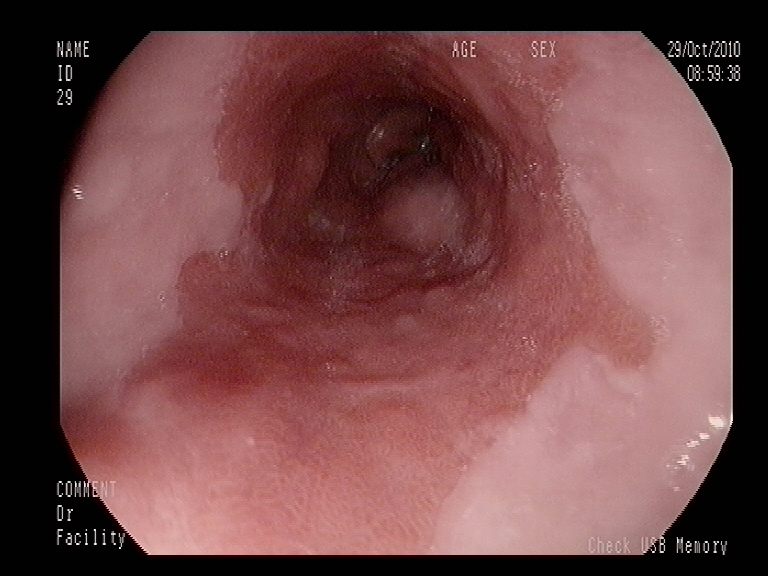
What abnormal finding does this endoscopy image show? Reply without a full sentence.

Barrett's esophagus